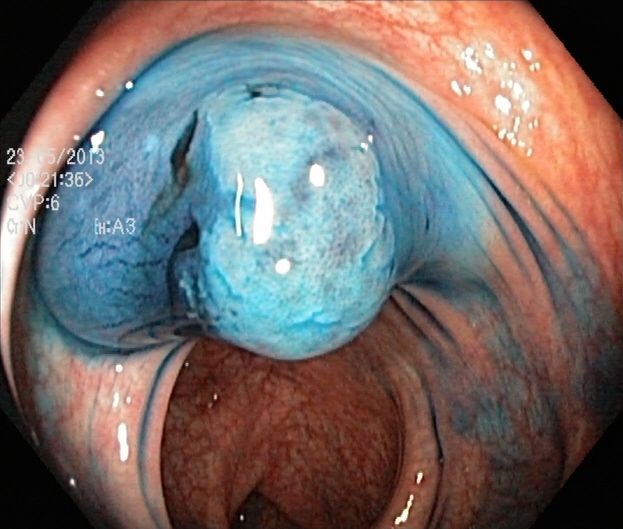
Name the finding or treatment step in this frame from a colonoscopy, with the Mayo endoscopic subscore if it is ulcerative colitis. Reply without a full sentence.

dyed and lifted polyp (pre-resection)